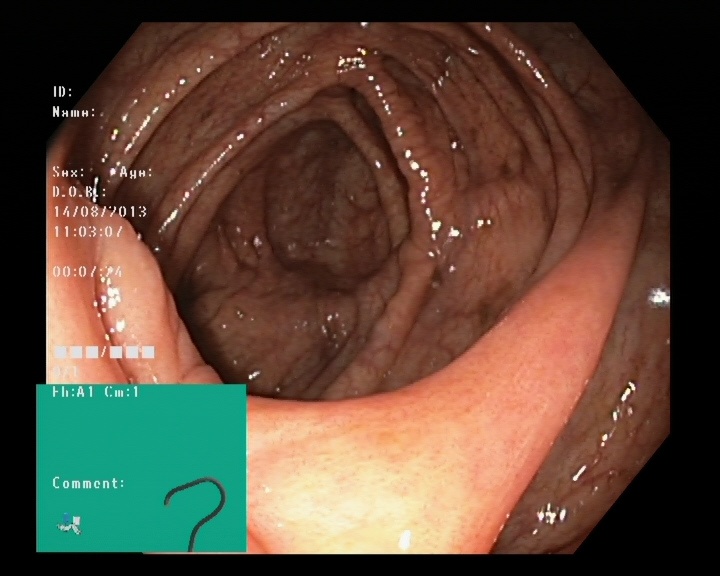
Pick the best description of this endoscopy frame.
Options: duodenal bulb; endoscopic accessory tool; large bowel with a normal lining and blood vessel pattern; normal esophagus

large bowel with a normal lining and blood vessel pattern